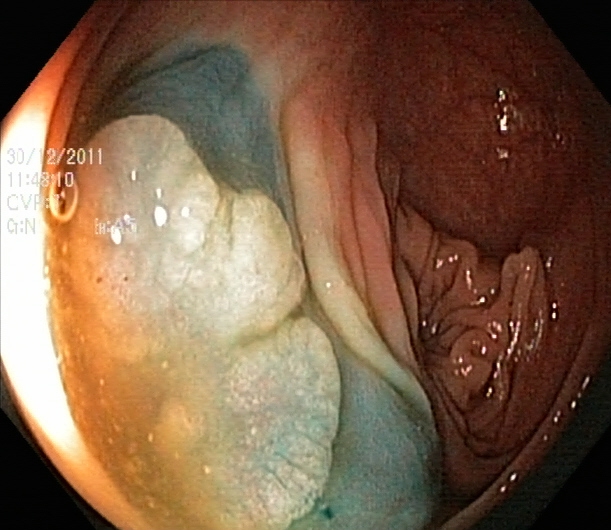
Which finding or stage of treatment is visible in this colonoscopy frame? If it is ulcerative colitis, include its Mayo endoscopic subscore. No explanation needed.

dyed and lifted polyp (pre-resection)